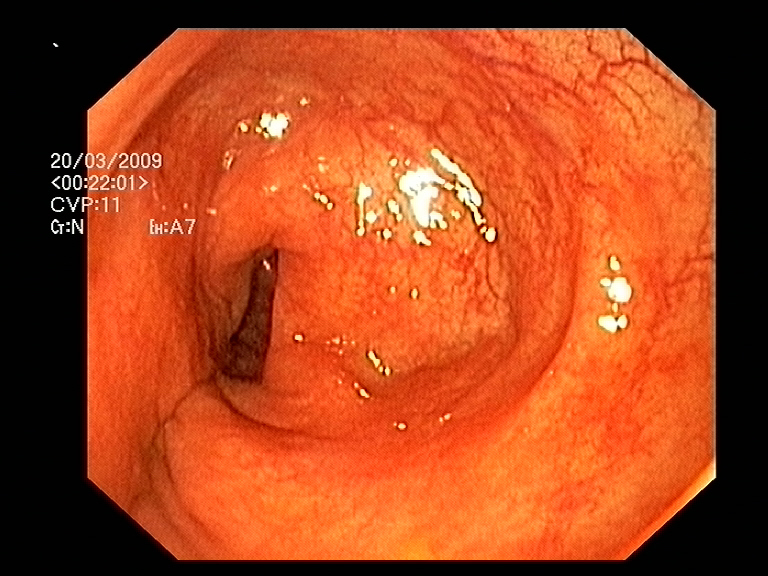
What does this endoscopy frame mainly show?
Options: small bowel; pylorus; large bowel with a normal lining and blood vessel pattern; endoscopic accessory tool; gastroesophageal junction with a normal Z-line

large bowel with a normal lining and blood vessel pattern